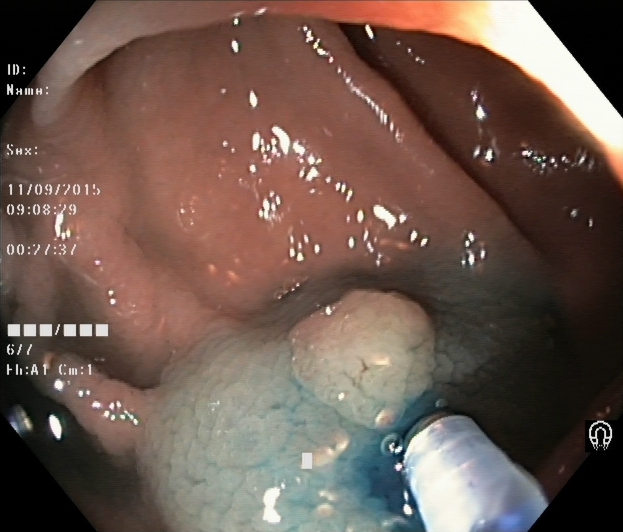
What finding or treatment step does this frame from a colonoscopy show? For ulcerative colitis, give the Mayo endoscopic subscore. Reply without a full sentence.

dyed and lifted polyp (pre-resection)